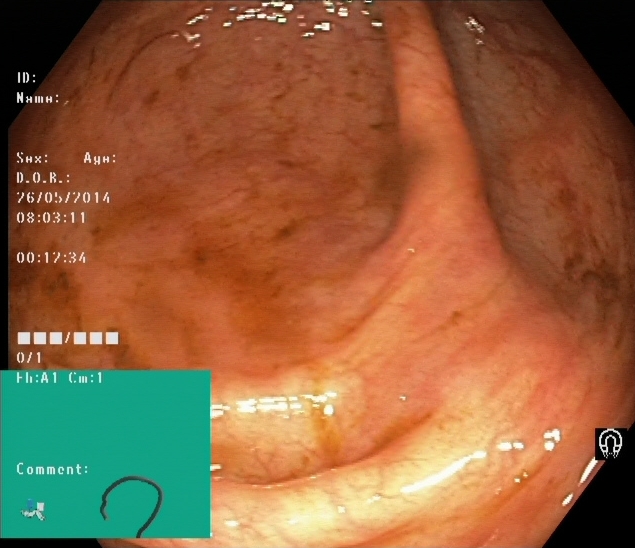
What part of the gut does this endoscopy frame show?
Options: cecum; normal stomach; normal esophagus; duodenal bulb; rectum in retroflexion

cecum